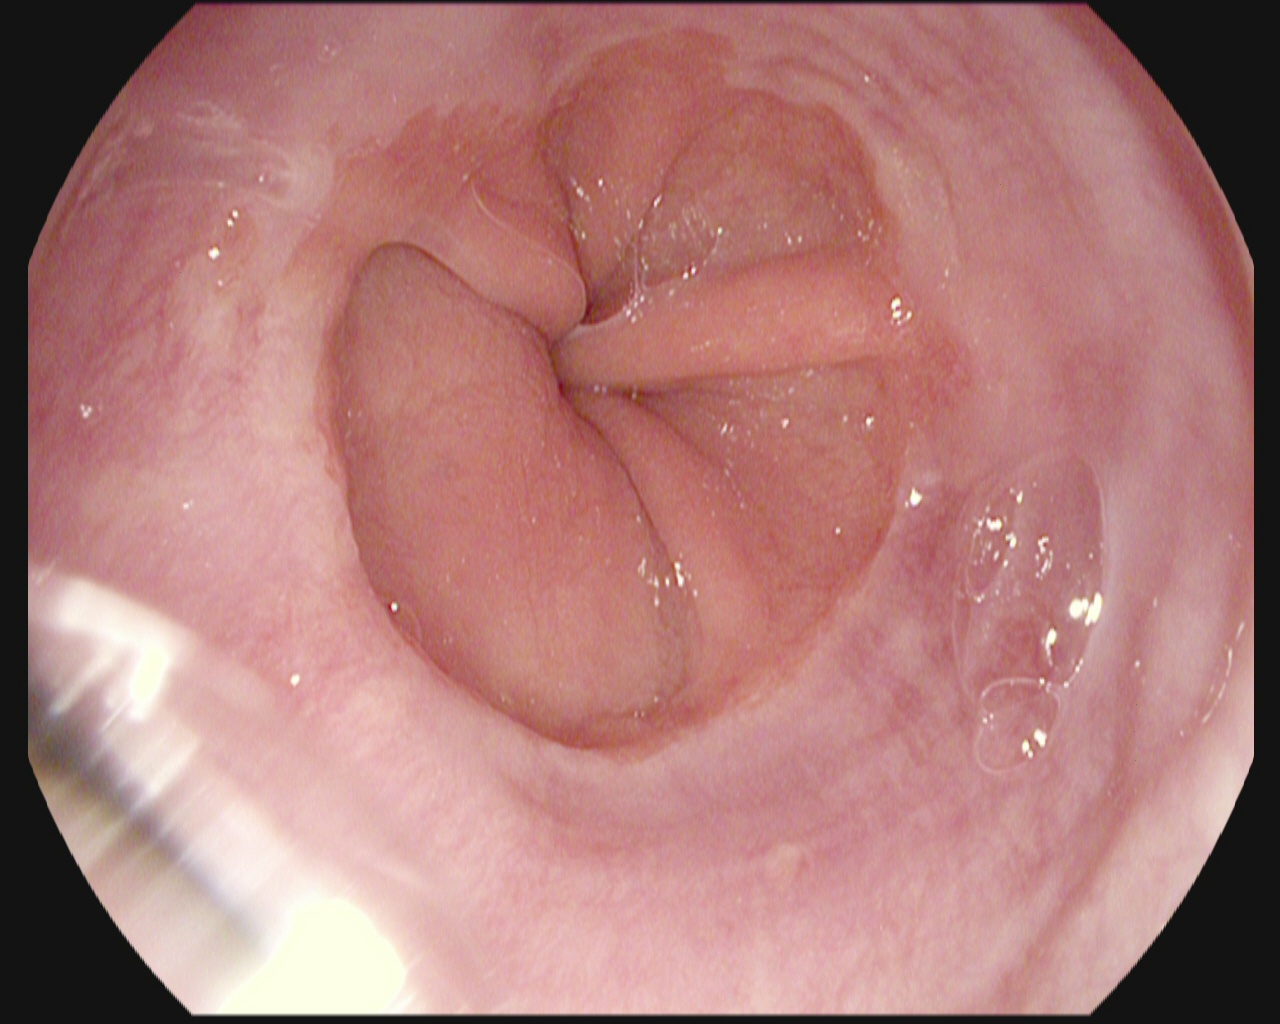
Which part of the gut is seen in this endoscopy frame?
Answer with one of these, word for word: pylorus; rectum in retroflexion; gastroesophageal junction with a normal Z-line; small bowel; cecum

gastroesophageal junction with a normal Z-line